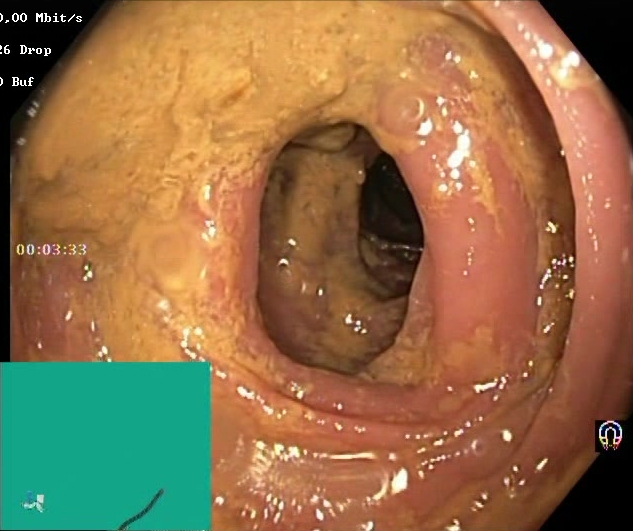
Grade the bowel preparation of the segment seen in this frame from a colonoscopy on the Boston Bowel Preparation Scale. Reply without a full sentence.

Boston Bowel Preparation Scale score 0–1 (inadequate preparation)